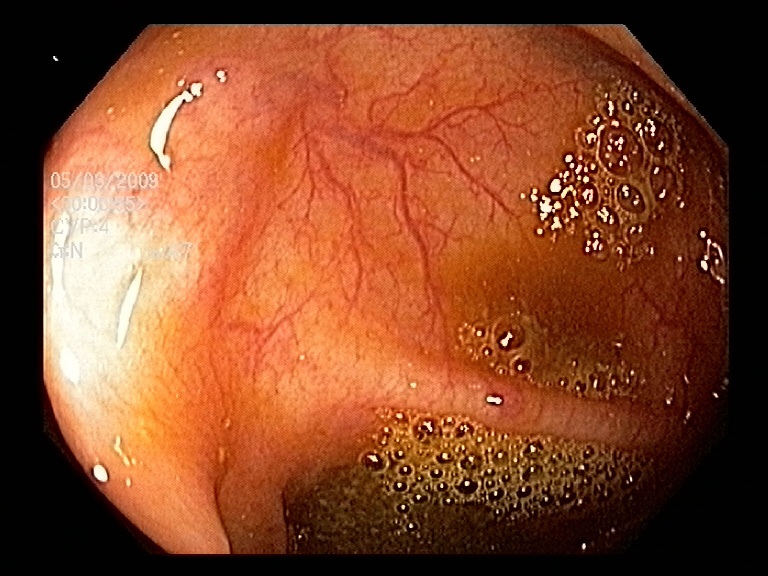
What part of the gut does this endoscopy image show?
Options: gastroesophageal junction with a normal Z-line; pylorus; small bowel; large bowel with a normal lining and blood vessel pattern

large bowel with a normal lining and blood vessel pattern